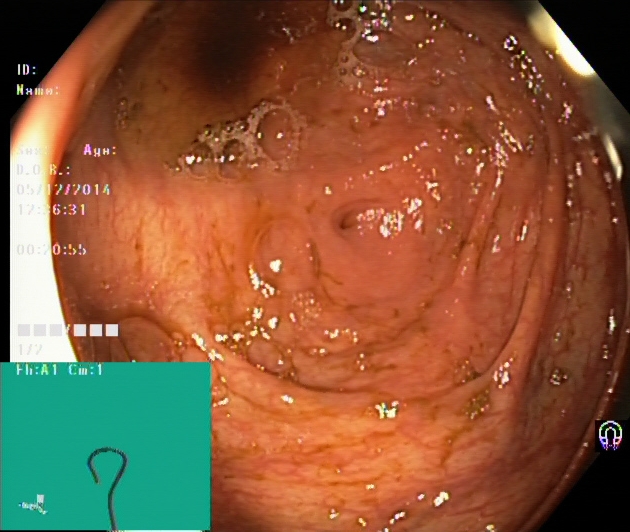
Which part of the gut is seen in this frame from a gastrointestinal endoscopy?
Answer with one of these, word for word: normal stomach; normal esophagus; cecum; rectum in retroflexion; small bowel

cecum